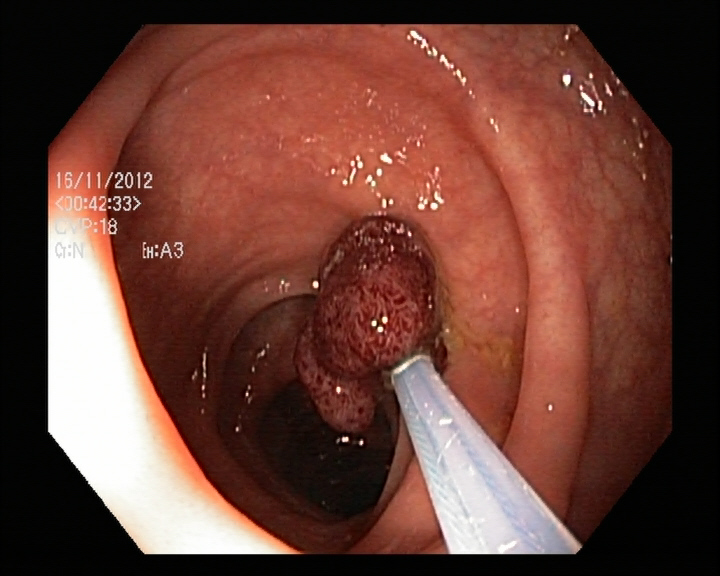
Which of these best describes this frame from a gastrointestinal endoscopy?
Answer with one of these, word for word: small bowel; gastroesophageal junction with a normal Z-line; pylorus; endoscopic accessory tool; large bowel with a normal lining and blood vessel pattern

endoscopic accessory tool